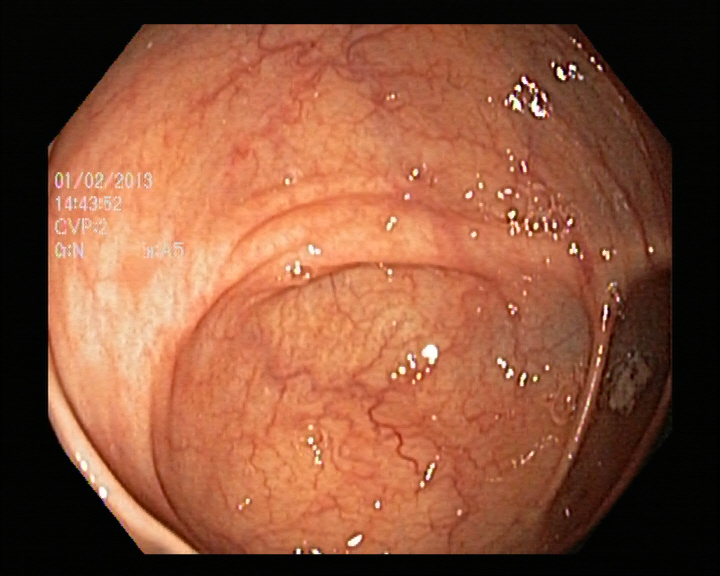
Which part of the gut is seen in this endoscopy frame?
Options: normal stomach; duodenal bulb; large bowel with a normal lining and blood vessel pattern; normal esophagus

large bowel with a normal lining and blood vessel pattern